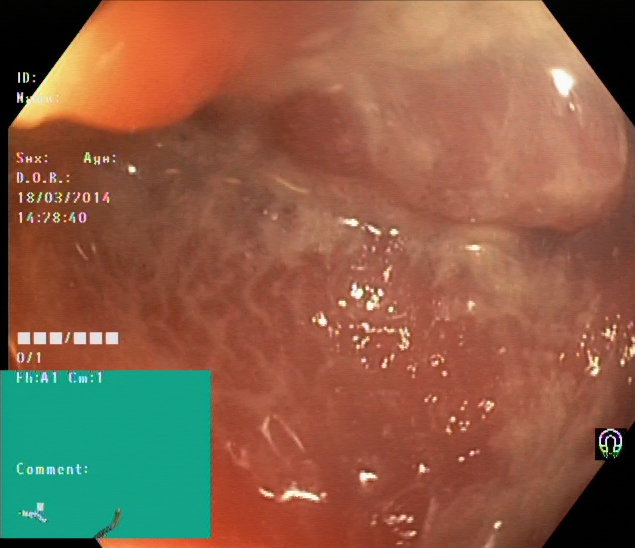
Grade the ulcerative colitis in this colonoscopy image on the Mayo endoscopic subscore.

ulcerative colitis, Mayo endoscopic subscore 2